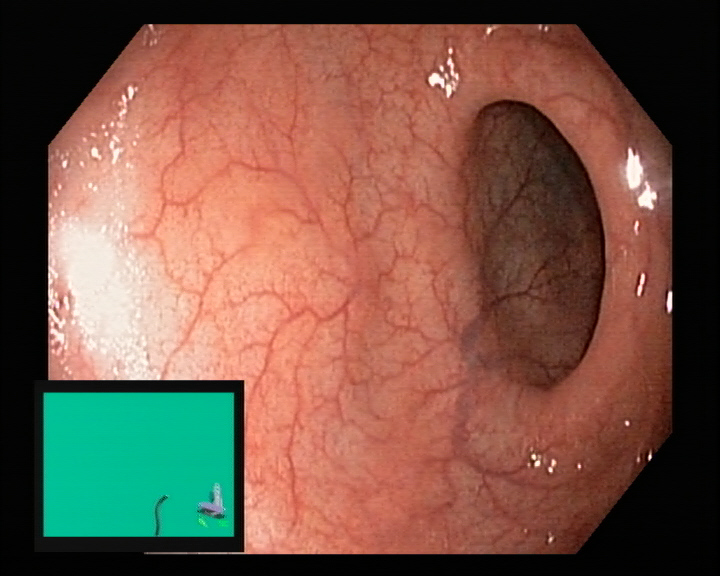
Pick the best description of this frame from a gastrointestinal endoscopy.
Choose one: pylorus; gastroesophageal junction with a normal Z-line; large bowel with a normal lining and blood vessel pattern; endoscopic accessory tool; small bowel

large bowel with a normal lining and blood vessel pattern